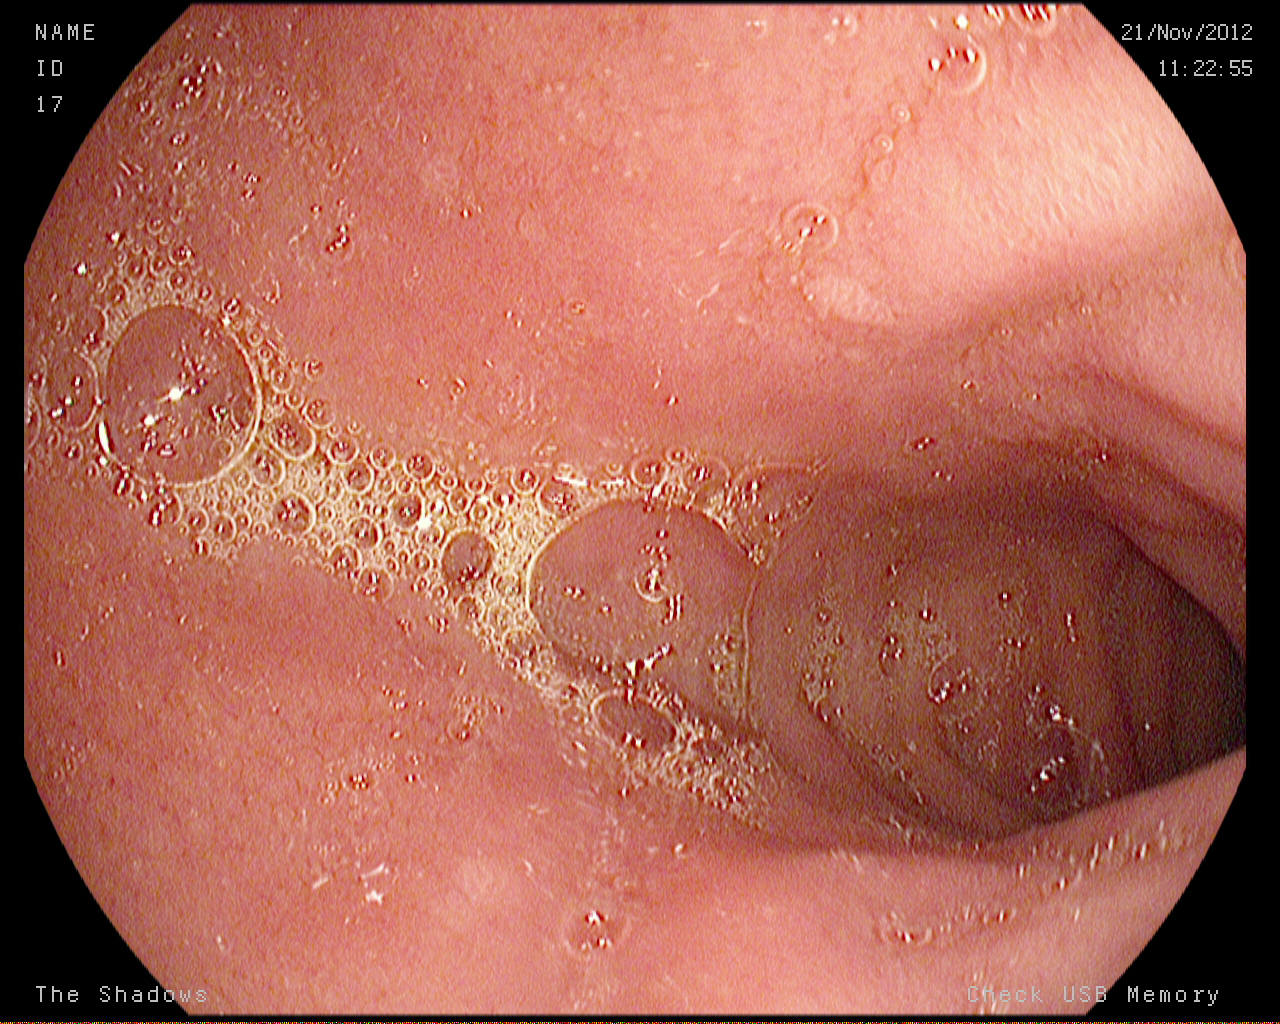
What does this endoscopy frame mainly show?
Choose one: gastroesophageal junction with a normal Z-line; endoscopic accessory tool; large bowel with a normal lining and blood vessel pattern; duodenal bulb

duodenal bulb